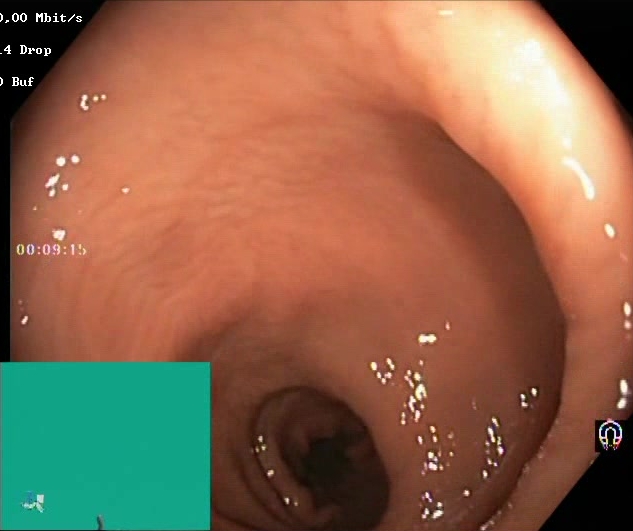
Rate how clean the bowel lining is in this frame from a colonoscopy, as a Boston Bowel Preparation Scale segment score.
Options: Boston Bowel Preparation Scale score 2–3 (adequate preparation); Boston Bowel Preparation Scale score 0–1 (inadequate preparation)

Boston Bowel Preparation Scale score 2–3 (adequate preparation)